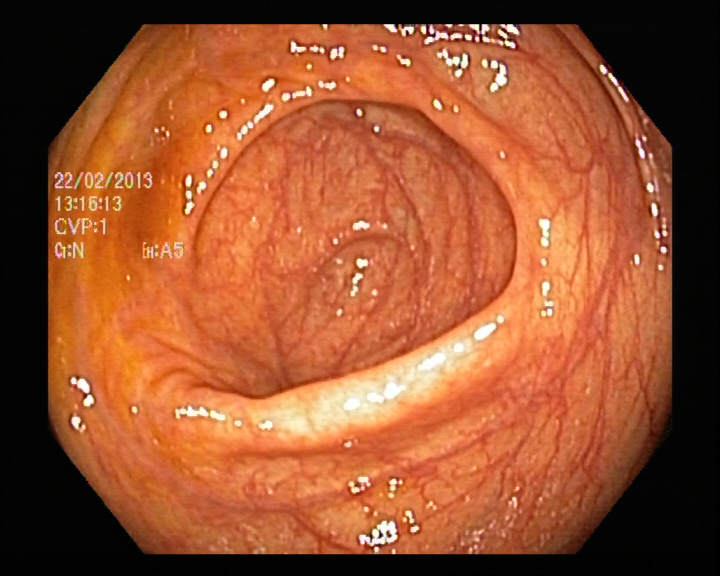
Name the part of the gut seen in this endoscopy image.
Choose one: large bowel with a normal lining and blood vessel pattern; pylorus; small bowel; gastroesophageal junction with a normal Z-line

large bowel with a normal lining and blood vessel pattern